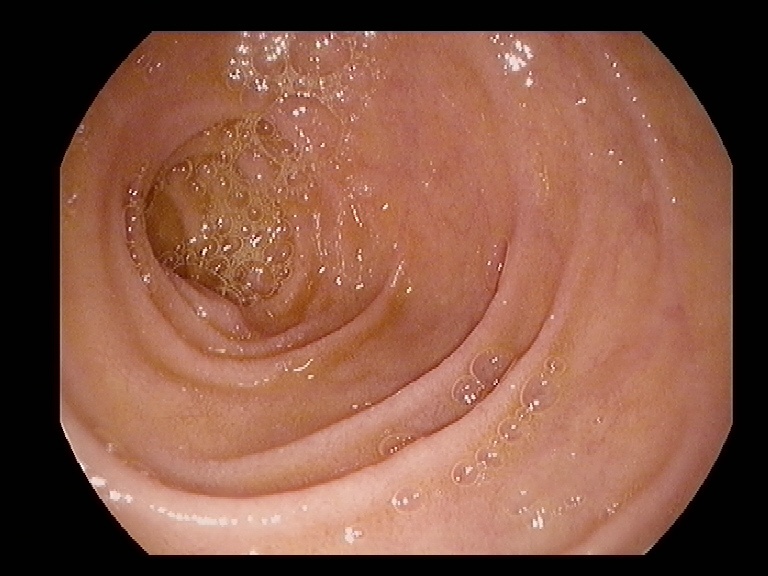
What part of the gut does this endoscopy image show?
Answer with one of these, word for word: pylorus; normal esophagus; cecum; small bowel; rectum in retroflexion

small bowel